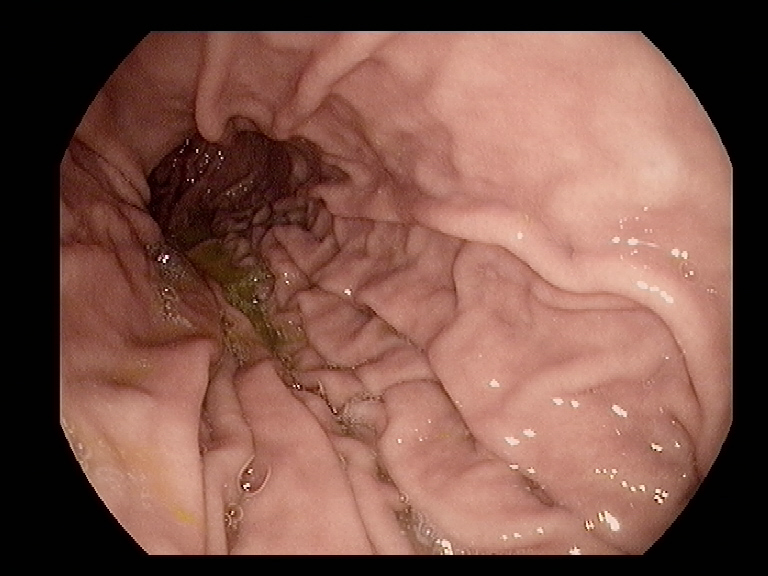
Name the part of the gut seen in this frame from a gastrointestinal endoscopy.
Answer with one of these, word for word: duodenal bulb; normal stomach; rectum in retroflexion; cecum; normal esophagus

normal stomach